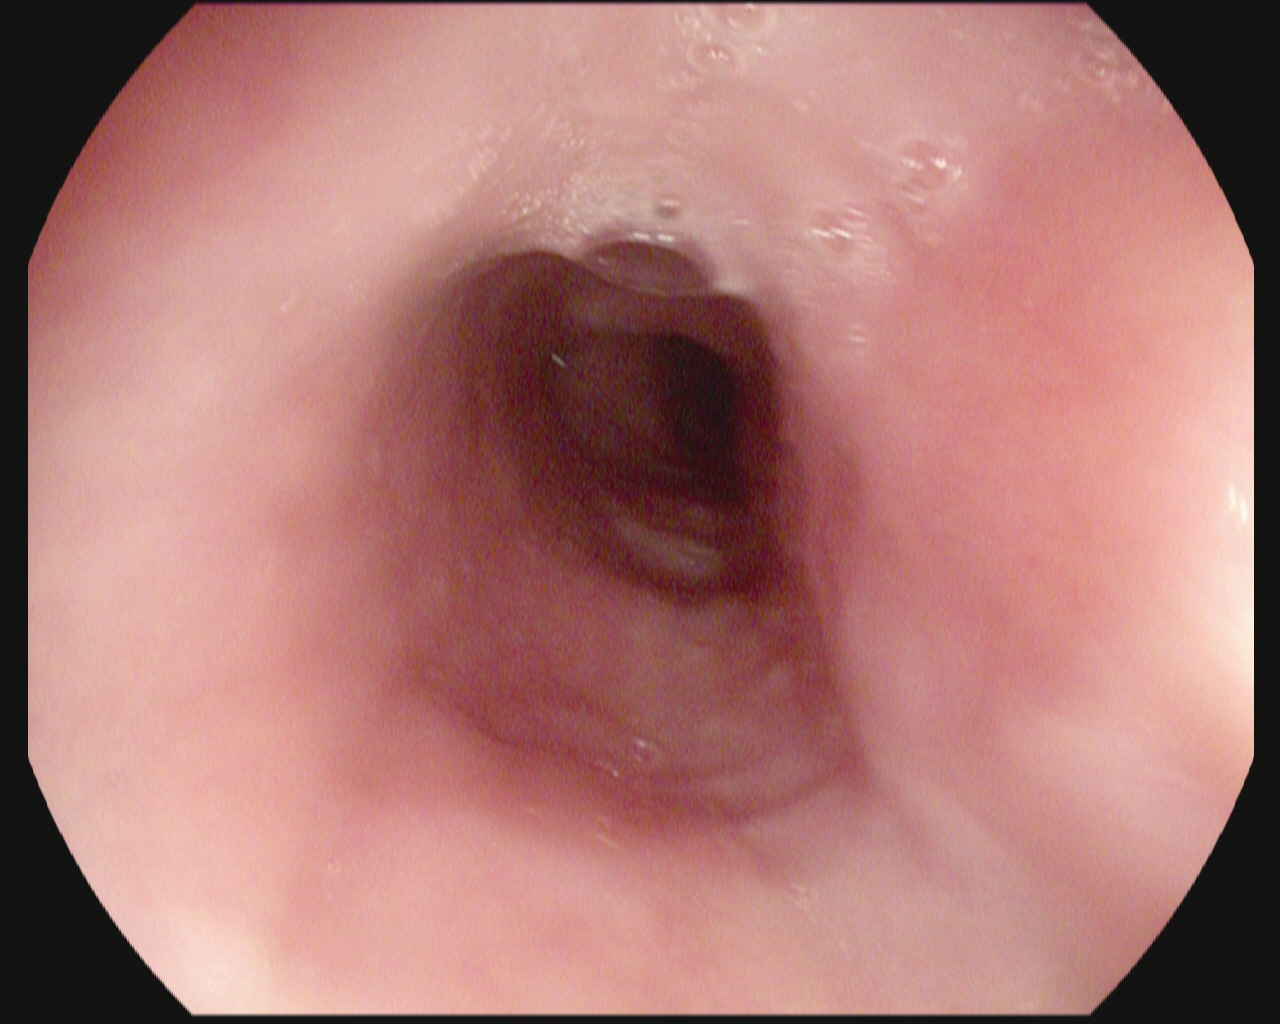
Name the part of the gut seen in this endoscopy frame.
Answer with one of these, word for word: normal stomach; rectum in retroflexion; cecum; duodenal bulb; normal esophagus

normal esophagus